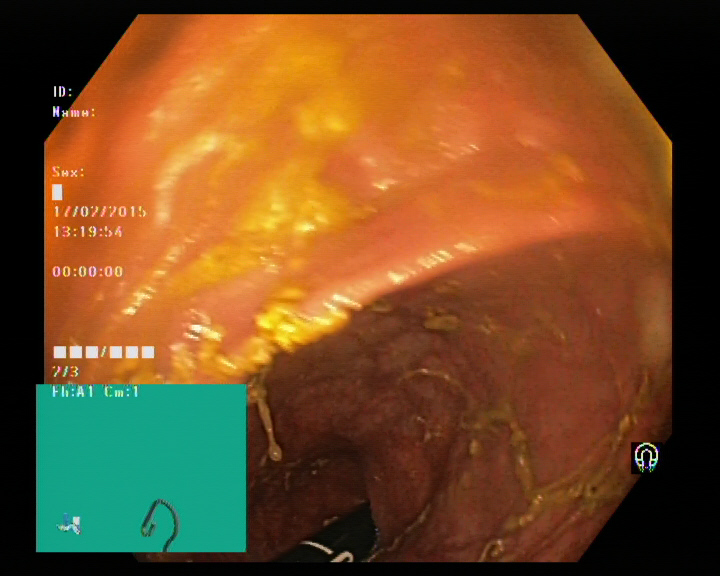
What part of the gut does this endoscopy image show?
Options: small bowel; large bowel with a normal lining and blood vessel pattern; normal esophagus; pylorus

large bowel with a normal lining and blood vessel pattern